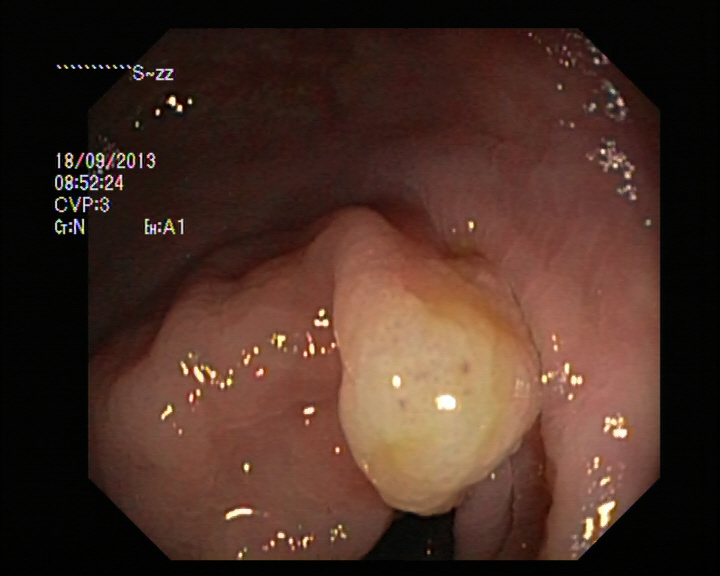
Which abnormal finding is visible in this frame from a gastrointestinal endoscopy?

colon polyp